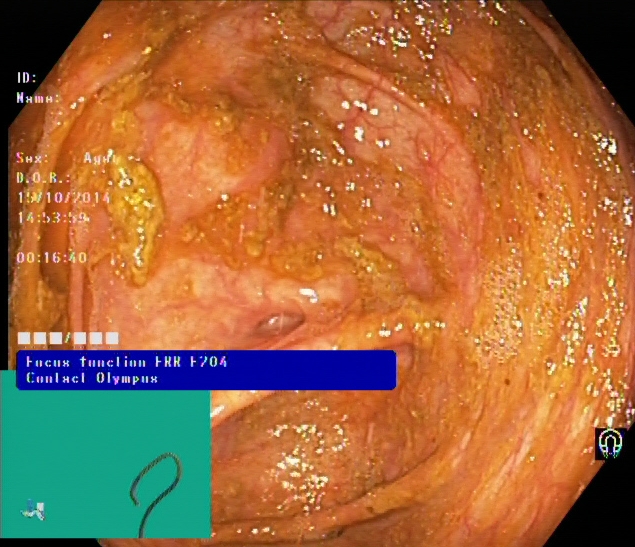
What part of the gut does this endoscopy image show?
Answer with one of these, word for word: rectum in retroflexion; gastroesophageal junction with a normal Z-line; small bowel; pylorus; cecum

cecum